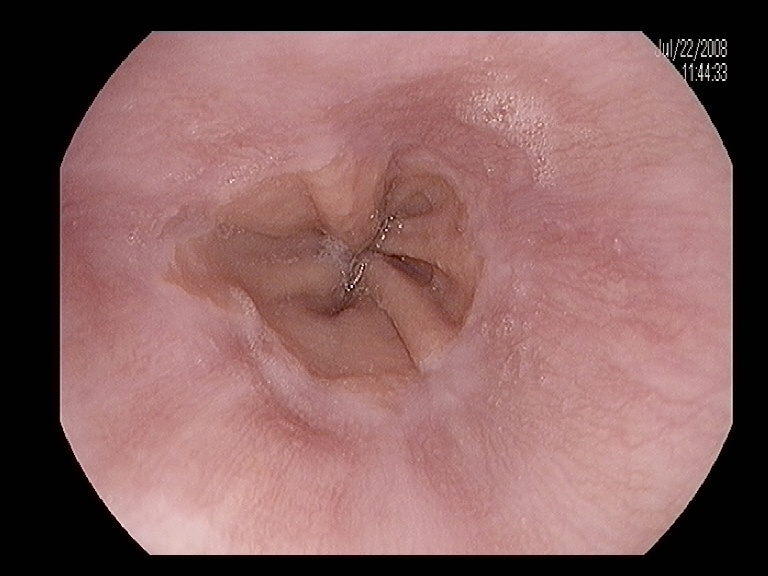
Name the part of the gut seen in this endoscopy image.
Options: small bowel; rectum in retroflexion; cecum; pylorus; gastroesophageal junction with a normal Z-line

gastroesophageal junction with a normal Z-line